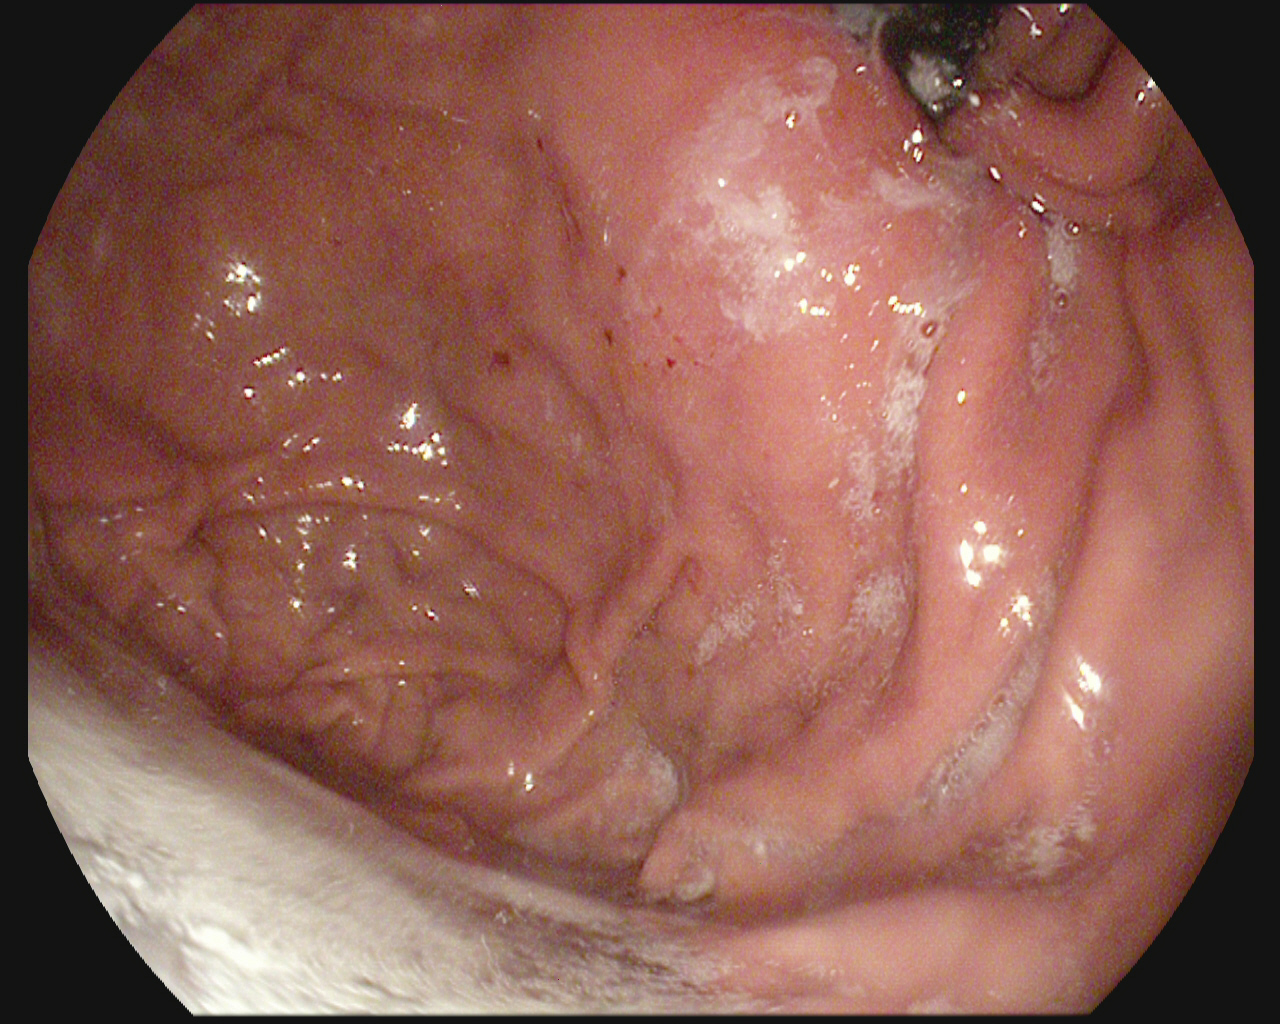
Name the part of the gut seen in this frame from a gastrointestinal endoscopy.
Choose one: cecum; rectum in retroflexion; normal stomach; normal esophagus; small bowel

normal stomach